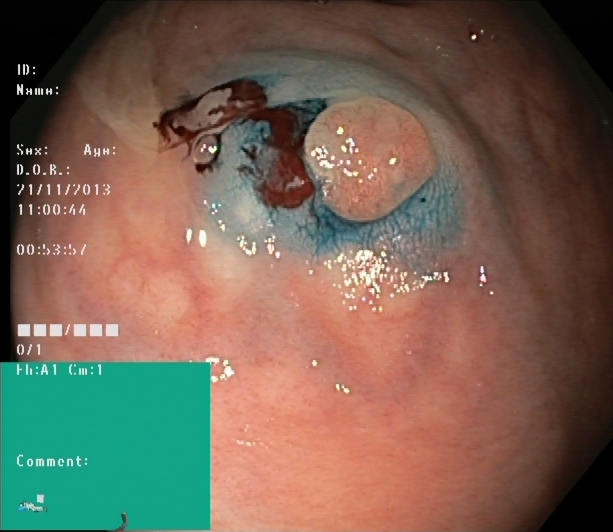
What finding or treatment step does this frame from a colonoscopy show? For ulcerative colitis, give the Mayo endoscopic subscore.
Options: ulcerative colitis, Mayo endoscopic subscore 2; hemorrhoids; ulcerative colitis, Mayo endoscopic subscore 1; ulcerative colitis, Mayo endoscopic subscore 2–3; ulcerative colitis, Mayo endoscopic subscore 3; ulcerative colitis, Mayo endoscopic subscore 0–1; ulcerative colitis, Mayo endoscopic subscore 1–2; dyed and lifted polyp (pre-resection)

dyed and lifted polyp (pre-resection)